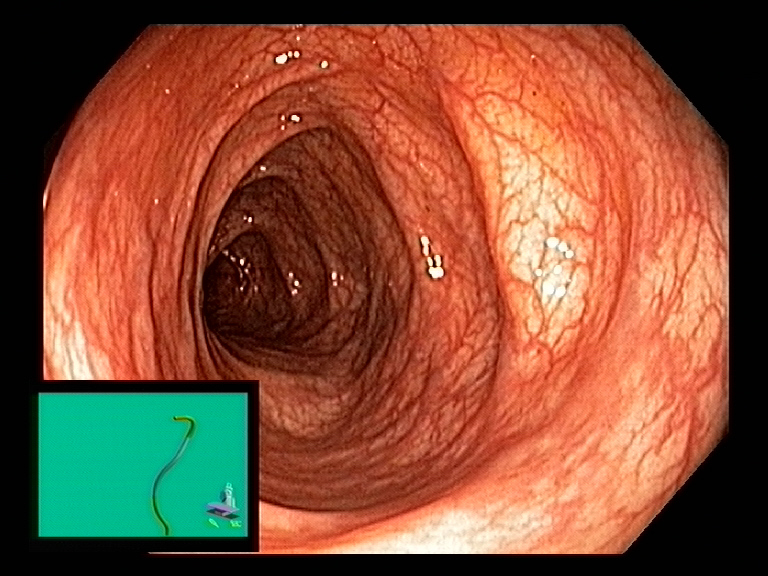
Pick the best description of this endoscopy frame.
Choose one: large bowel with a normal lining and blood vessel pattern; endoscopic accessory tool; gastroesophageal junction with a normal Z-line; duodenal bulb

large bowel with a normal lining and blood vessel pattern